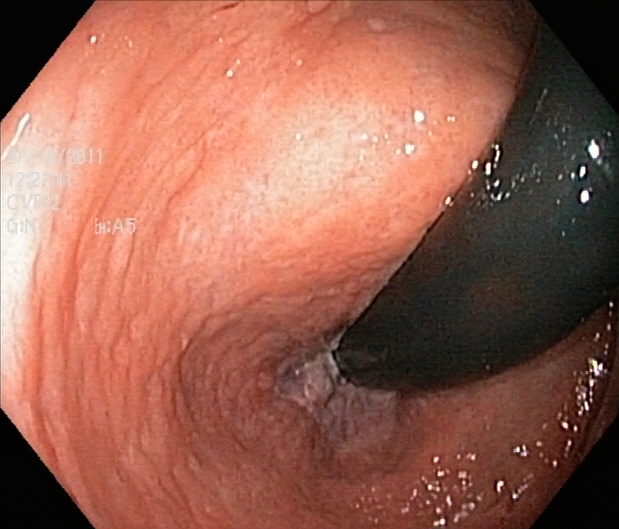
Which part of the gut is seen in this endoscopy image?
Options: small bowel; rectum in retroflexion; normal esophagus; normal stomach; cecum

rectum in retroflexion